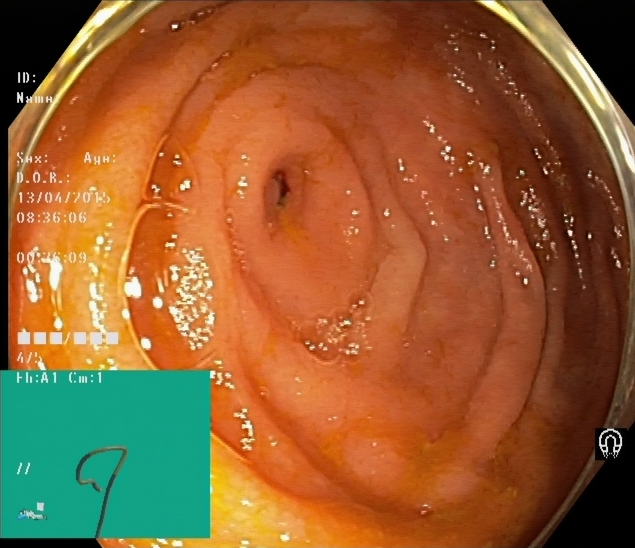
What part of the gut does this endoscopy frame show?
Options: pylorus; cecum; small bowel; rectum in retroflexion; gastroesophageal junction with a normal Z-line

cecum